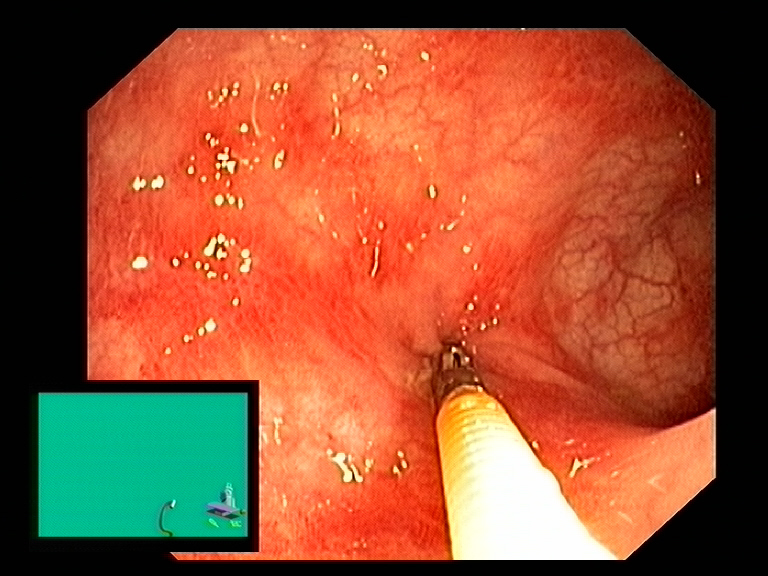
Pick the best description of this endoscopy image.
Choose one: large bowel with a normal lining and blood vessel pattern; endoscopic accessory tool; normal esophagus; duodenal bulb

endoscopic accessory tool